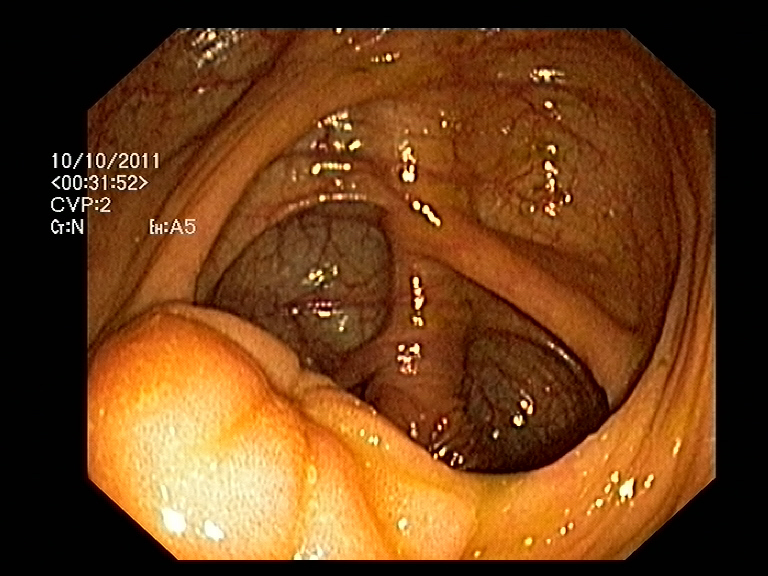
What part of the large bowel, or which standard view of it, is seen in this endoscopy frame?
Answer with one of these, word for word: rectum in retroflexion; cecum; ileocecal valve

ileocecal valve